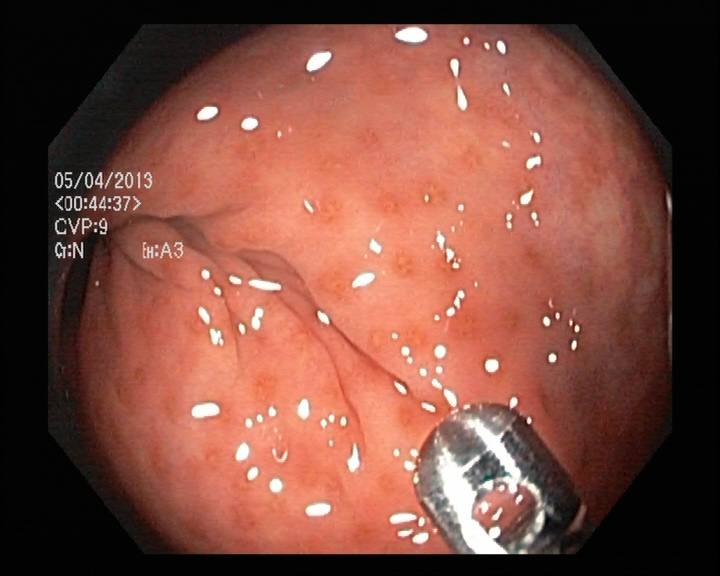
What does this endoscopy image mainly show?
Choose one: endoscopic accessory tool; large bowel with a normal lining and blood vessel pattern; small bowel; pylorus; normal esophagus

endoscopic accessory tool